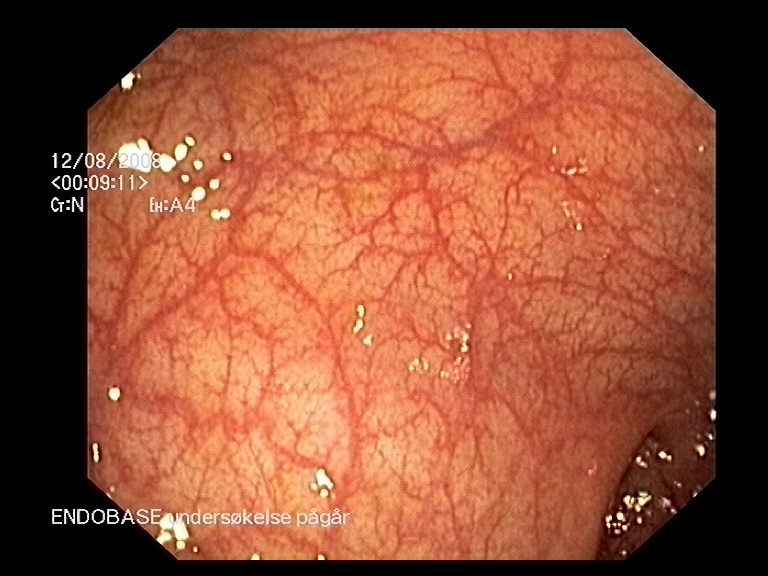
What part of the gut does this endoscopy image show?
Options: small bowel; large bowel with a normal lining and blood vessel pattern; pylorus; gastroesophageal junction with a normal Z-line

large bowel with a normal lining and blood vessel pattern